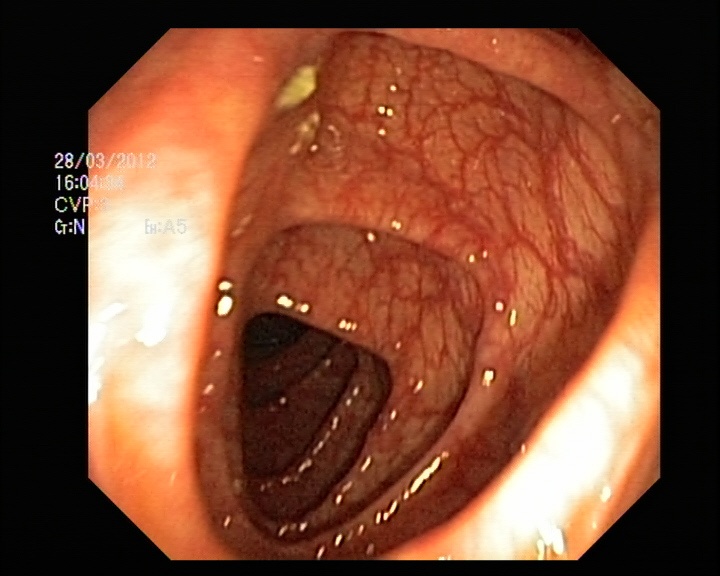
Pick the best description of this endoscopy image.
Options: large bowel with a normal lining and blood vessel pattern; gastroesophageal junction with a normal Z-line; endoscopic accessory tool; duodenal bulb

large bowel with a normal lining and blood vessel pattern